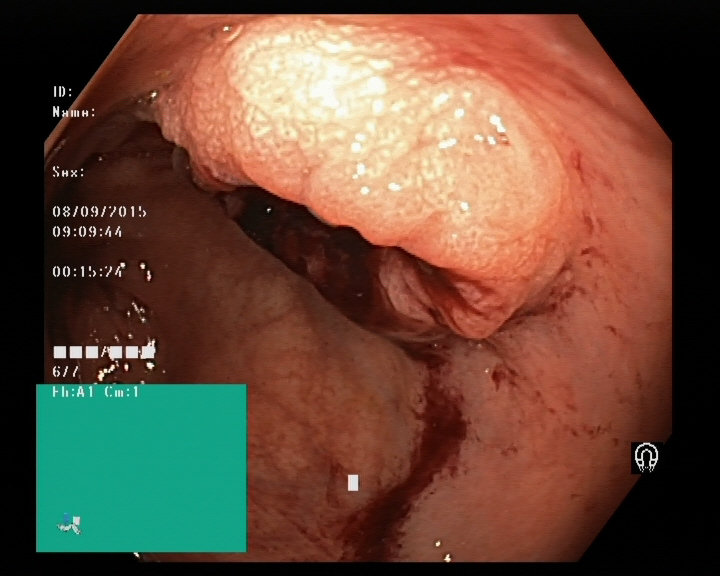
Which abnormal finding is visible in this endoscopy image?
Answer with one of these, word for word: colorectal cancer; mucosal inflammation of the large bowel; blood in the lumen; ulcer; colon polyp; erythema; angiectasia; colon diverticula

colon polyp